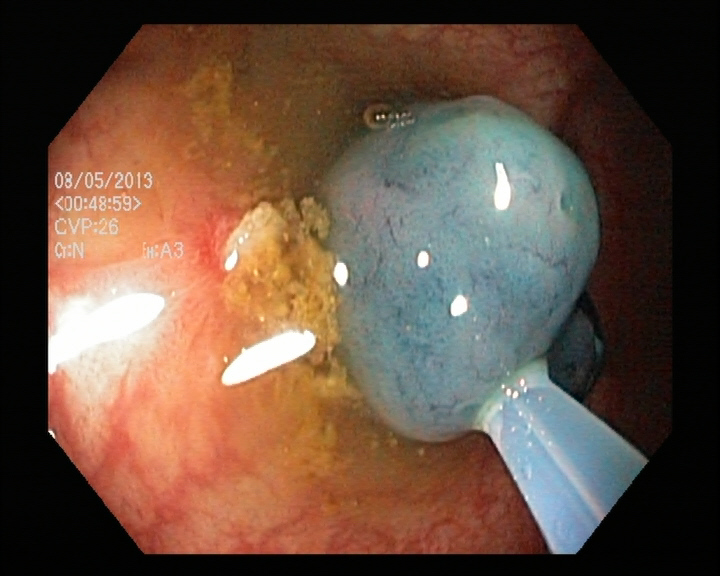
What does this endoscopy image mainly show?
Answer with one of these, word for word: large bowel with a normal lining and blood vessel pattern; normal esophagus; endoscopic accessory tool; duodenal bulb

endoscopic accessory tool